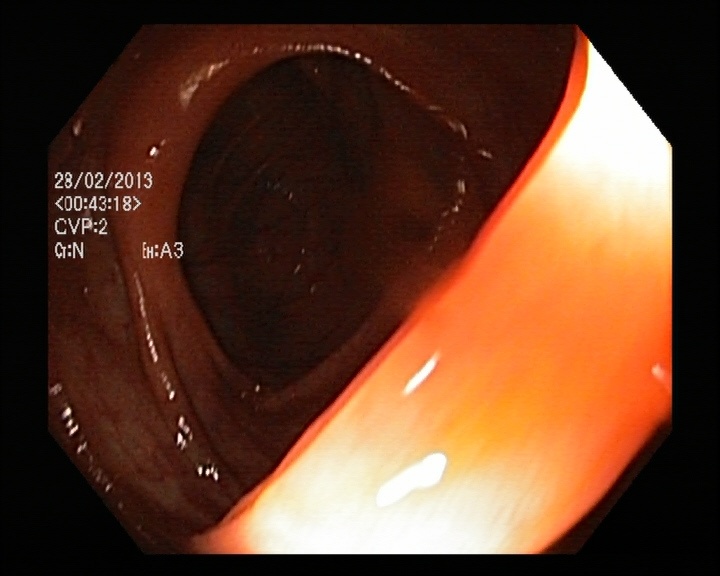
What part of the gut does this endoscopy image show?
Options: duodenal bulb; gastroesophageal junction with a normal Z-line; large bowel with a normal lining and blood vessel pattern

large bowel with a normal lining and blood vessel pattern